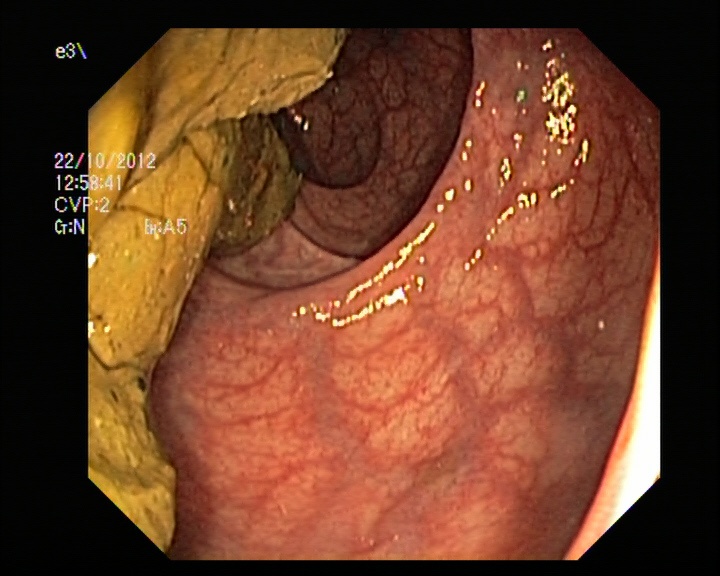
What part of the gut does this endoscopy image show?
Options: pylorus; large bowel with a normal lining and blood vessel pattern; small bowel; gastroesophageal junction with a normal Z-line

large bowel with a normal lining and blood vessel pattern